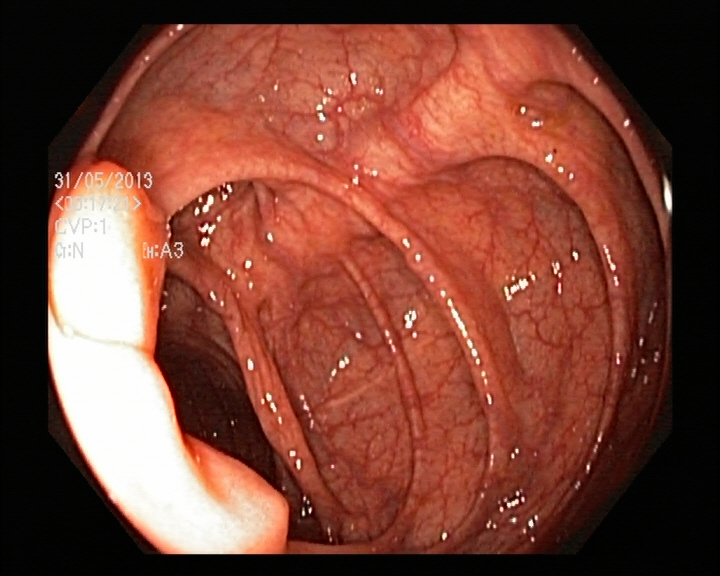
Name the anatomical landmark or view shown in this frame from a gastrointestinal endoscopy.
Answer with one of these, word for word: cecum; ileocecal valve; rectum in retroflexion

ileocecal valve